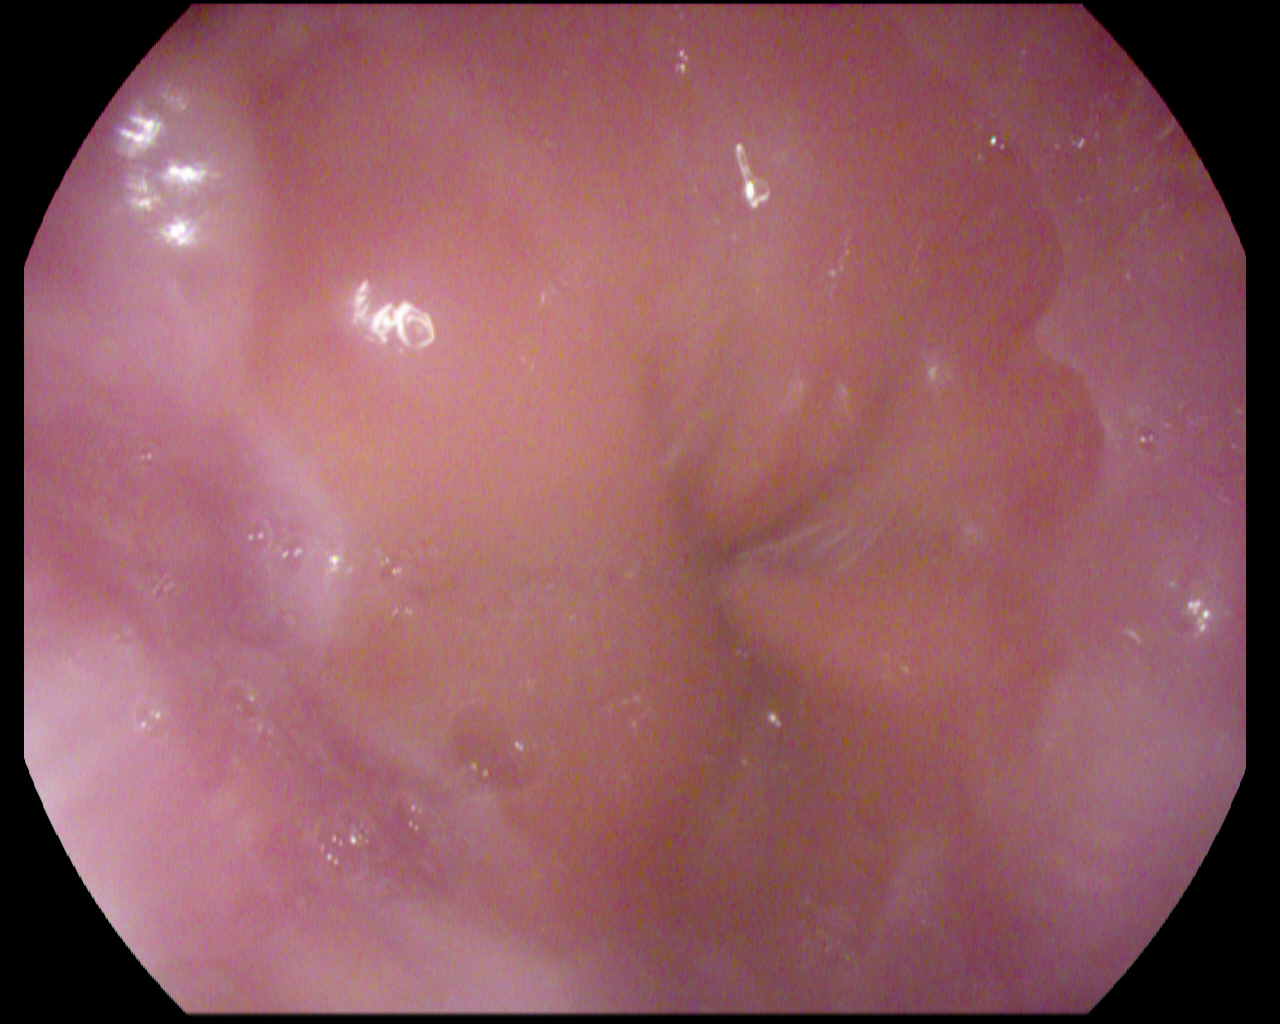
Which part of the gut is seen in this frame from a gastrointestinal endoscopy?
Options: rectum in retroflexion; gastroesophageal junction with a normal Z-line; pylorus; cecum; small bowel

gastroesophageal junction with a normal Z-line